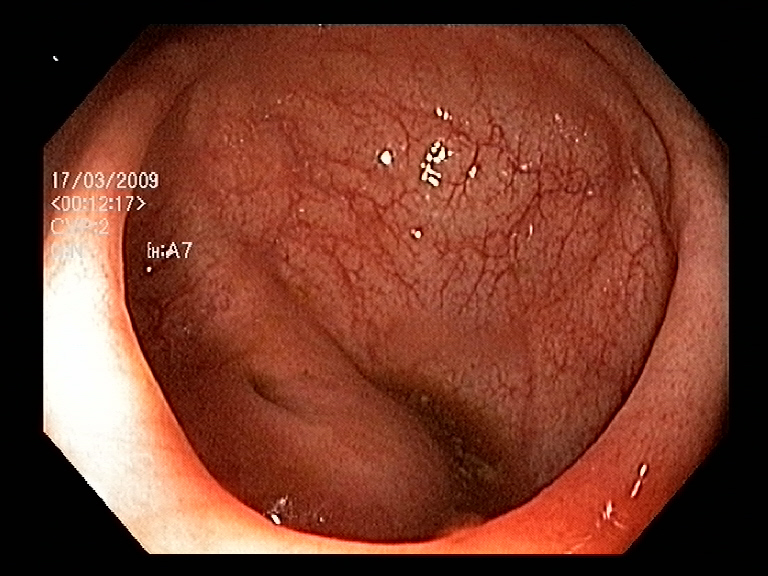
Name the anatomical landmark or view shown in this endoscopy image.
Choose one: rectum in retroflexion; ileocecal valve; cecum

cecum